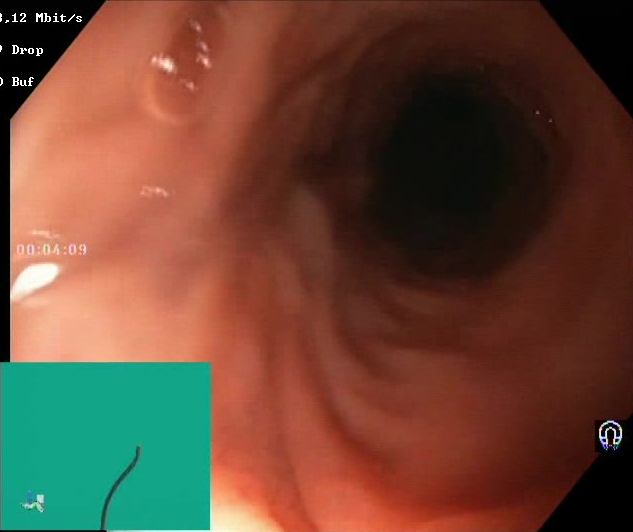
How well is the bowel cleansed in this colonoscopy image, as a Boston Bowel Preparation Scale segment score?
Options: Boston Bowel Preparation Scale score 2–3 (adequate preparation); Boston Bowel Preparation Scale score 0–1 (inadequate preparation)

Boston Bowel Preparation Scale score 2–3 (adequate preparation)